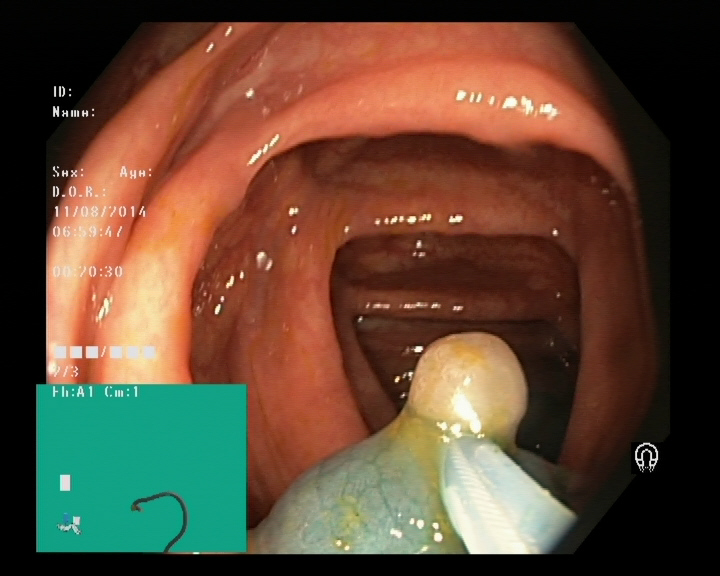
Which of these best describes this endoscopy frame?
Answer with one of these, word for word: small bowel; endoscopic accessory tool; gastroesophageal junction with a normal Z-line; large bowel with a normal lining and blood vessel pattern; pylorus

endoscopic accessory tool